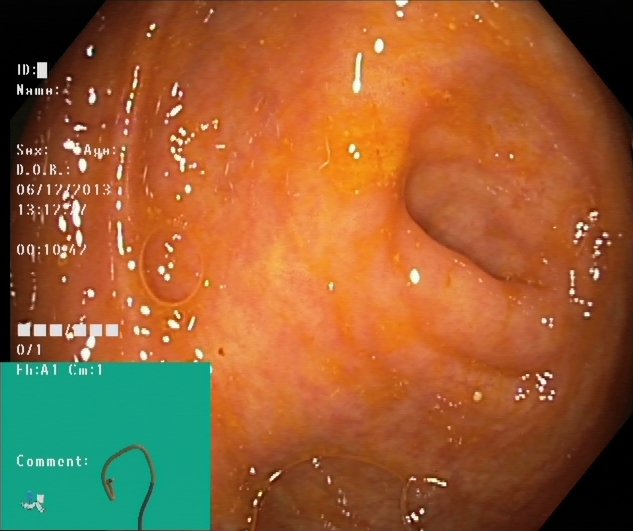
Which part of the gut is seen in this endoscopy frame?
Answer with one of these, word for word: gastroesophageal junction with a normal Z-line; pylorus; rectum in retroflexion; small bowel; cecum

cecum